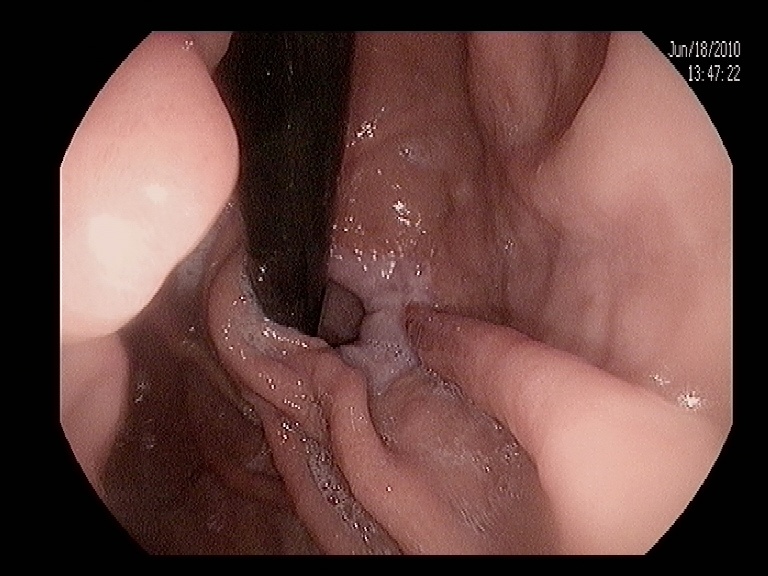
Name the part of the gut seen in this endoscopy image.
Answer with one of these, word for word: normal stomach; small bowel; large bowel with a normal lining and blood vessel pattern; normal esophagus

normal stomach